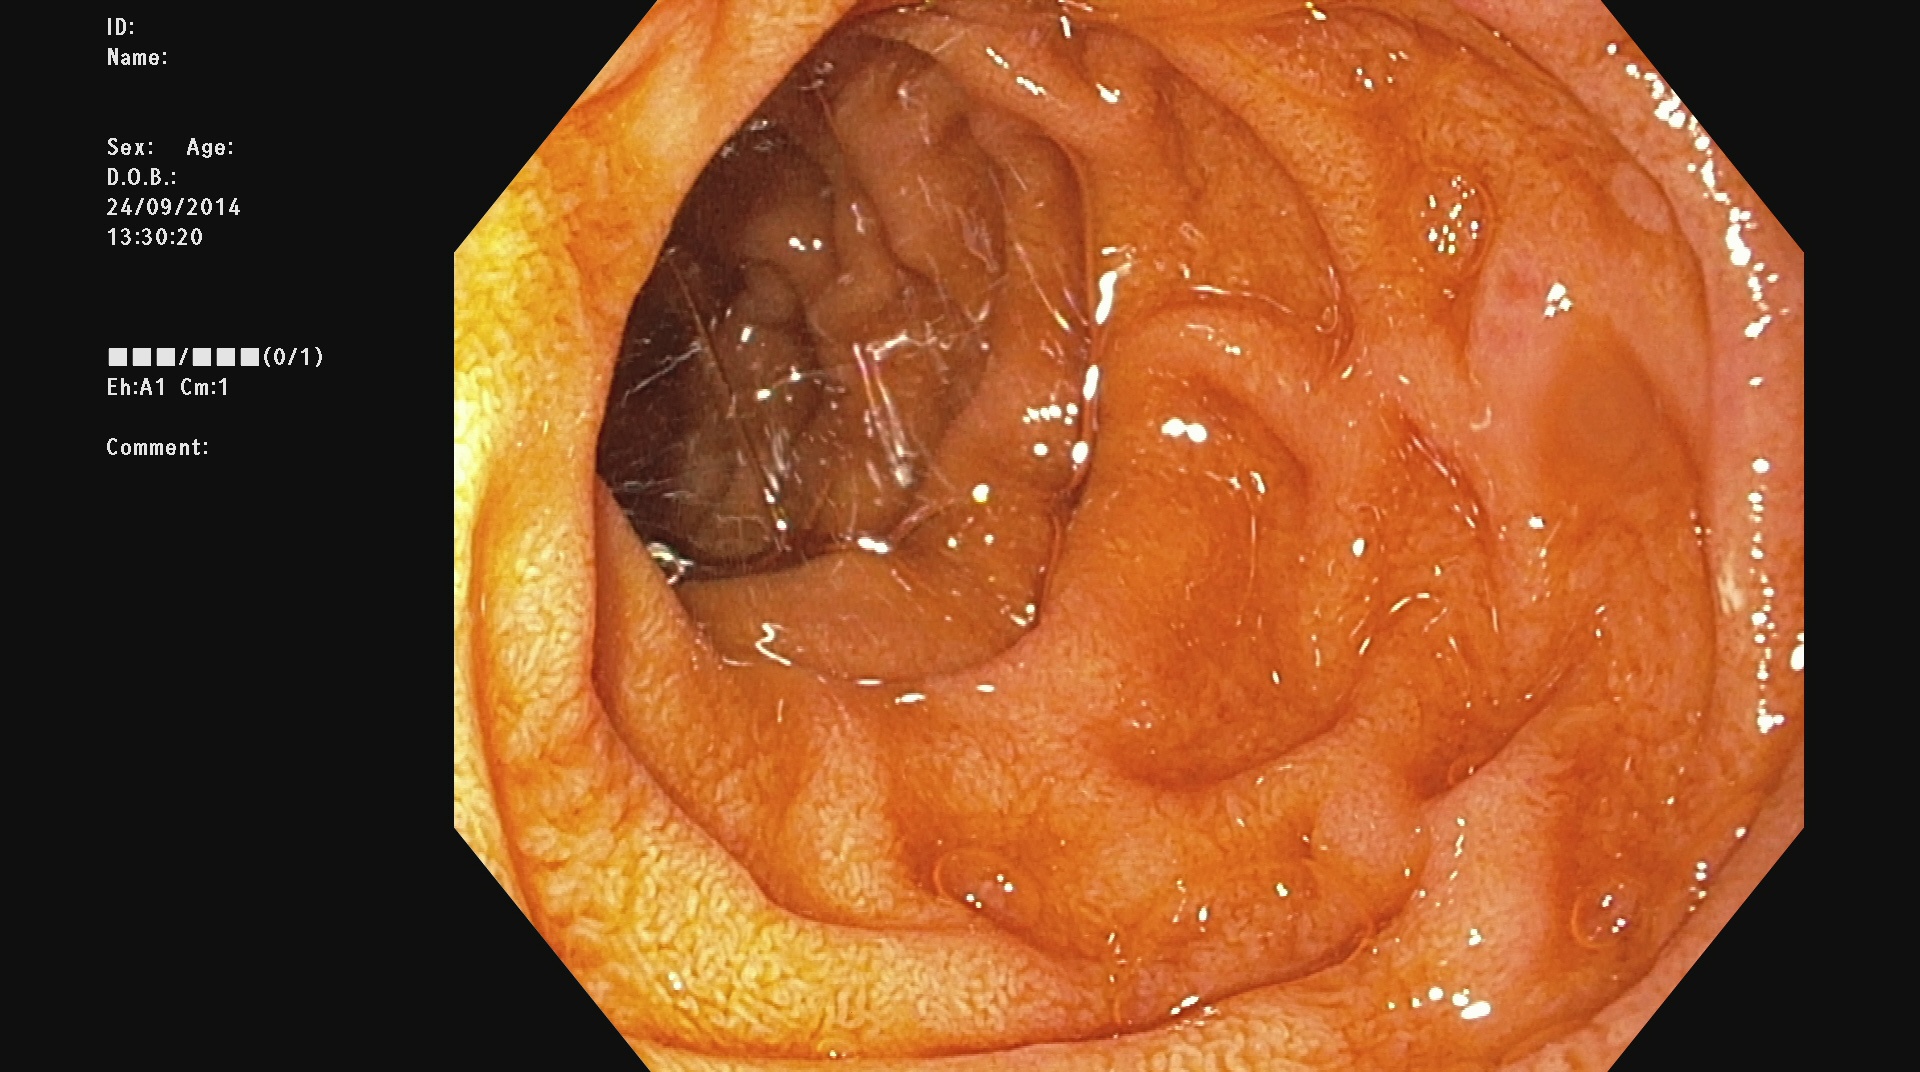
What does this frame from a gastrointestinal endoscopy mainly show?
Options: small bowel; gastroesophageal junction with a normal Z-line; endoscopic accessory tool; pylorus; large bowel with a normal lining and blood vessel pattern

small bowel